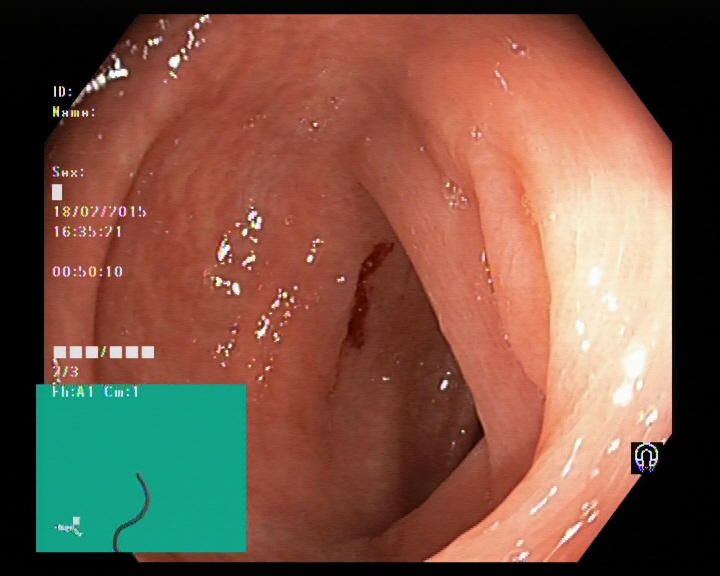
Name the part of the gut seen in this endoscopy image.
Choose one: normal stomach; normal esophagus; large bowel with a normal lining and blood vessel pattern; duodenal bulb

large bowel with a normal lining and blood vessel pattern